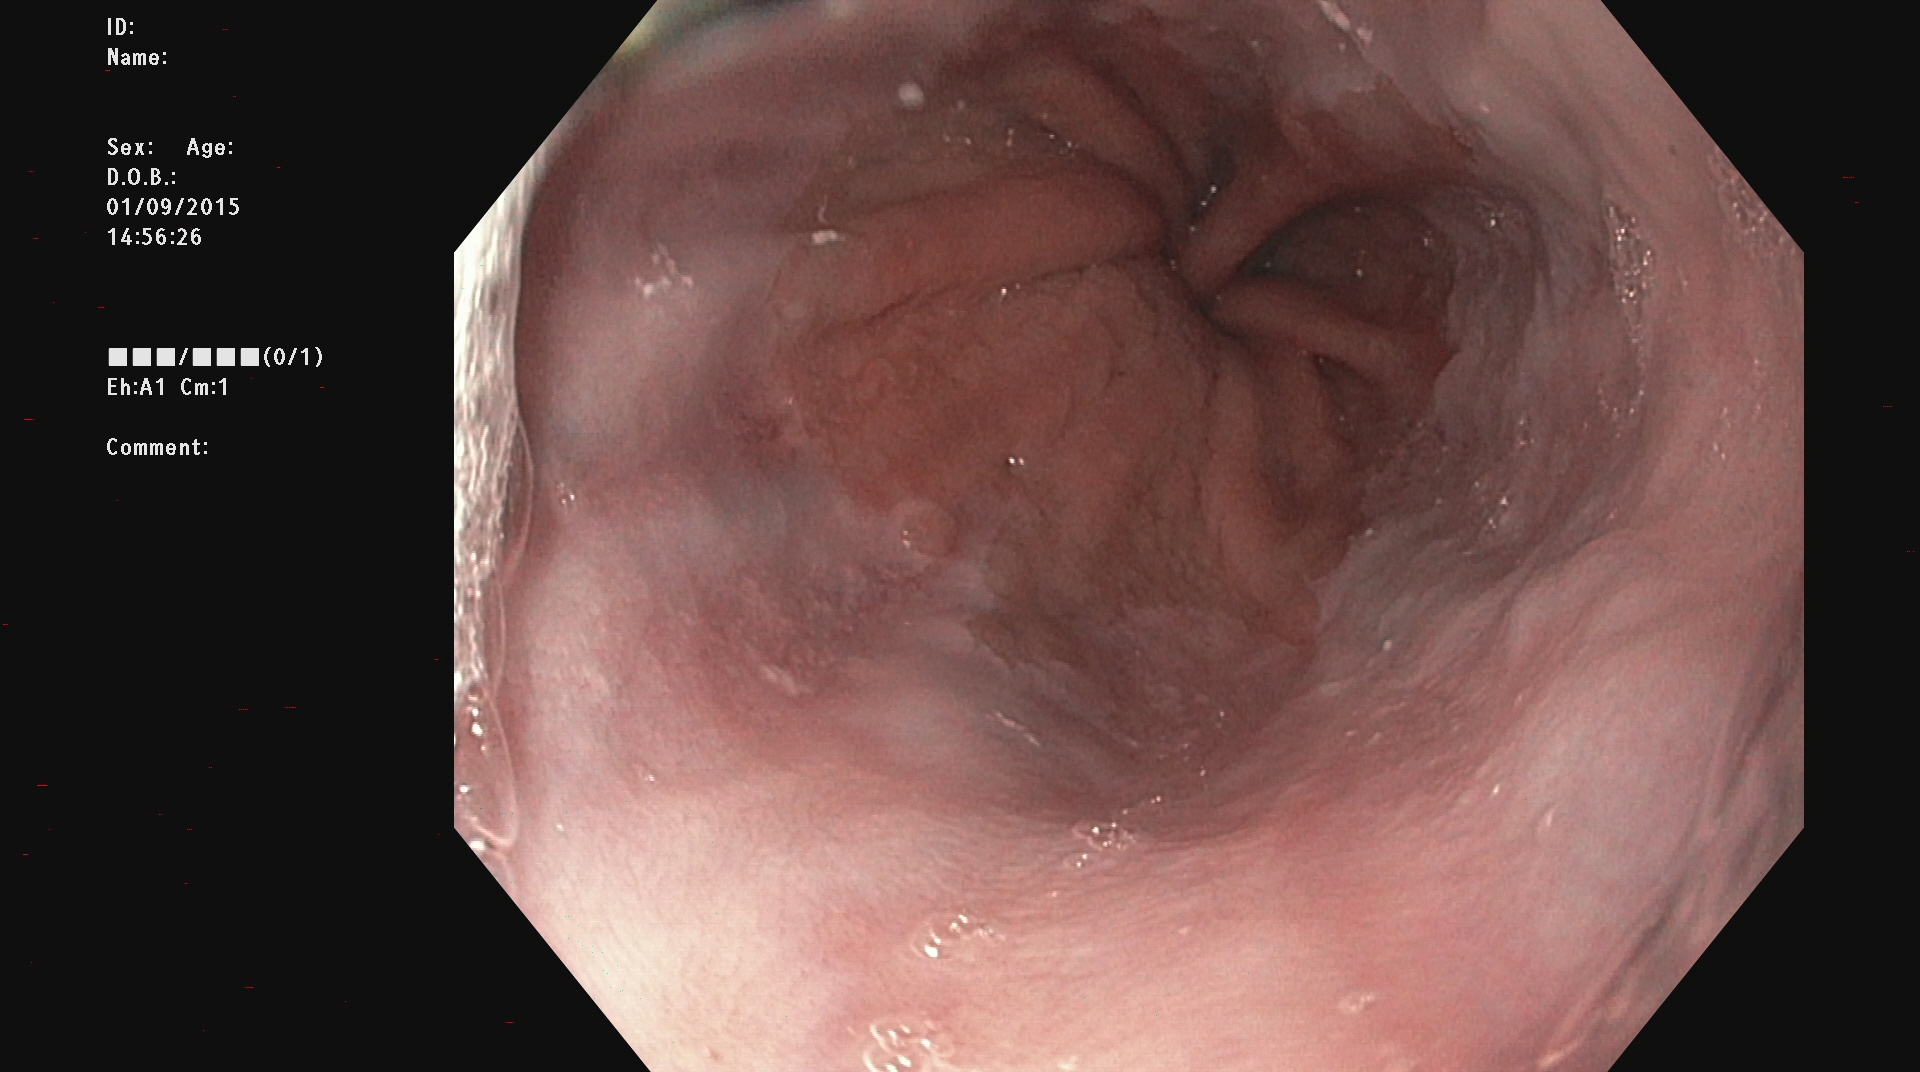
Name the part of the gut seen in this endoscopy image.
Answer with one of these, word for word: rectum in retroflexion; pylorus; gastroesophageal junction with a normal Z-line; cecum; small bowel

gastroesophageal junction with a normal Z-line